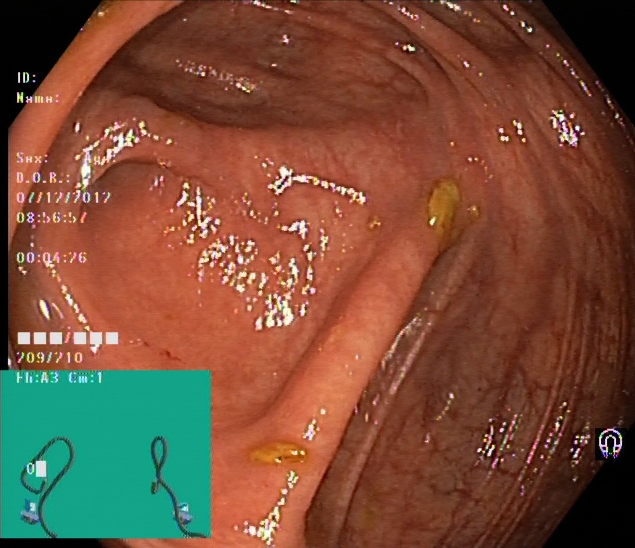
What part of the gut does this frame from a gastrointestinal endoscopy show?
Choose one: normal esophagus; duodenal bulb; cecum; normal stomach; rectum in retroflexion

cecum